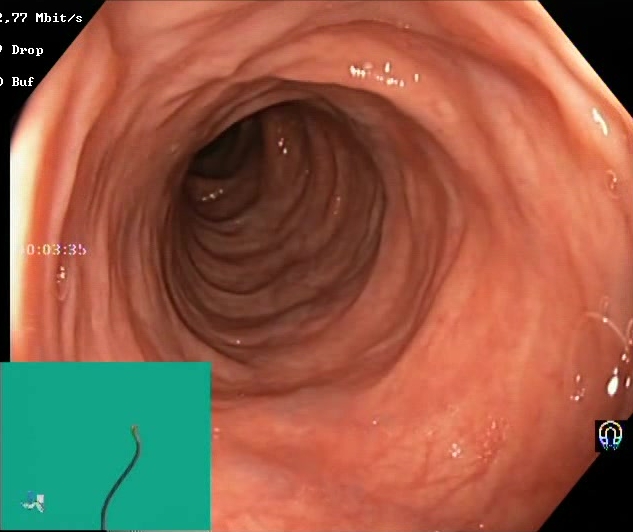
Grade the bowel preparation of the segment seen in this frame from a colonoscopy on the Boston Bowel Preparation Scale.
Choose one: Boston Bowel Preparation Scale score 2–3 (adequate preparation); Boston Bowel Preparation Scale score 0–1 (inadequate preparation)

Boston Bowel Preparation Scale score 2–3 (adequate preparation)